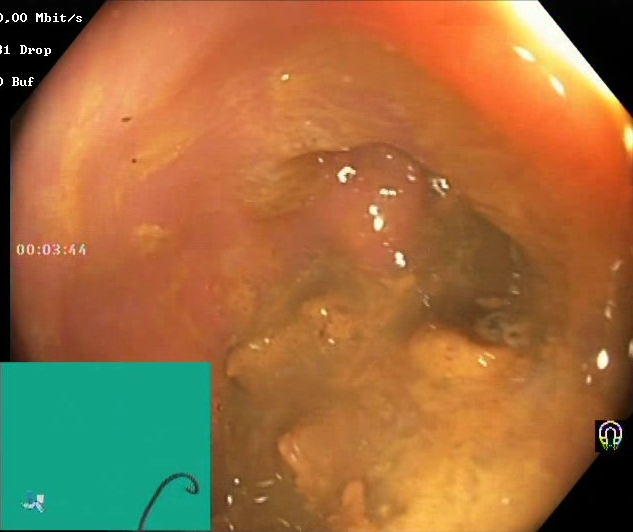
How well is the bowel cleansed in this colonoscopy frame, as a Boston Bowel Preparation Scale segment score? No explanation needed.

Boston Bowel Preparation Scale score 0–1 (inadequate preparation)